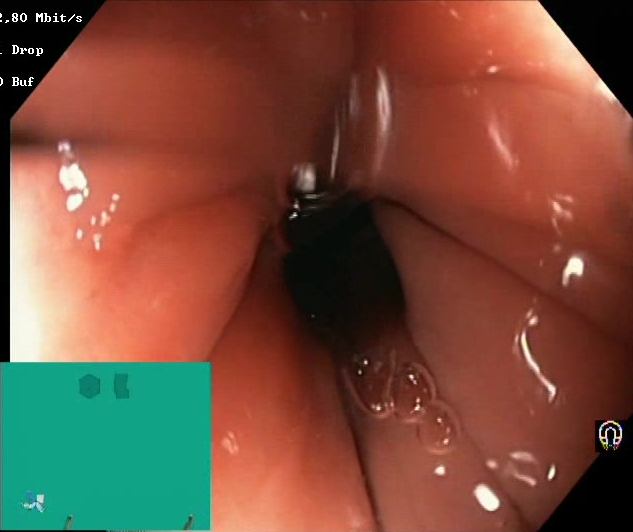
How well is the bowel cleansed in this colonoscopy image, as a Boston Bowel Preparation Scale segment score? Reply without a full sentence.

Boston Bowel Preparation Scale score 2–3 (adequate preparation)